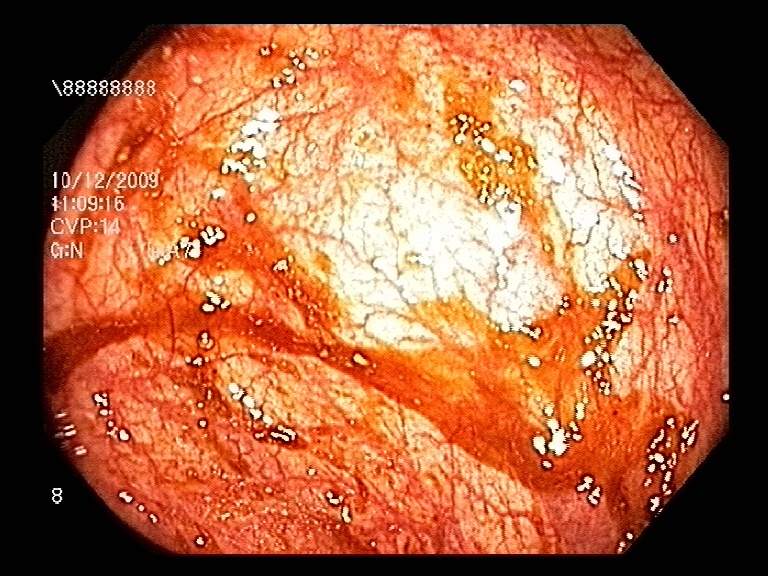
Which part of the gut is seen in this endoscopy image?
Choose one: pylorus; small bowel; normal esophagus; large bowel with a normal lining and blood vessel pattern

large bowel with a normal lining and blood vessel pattern